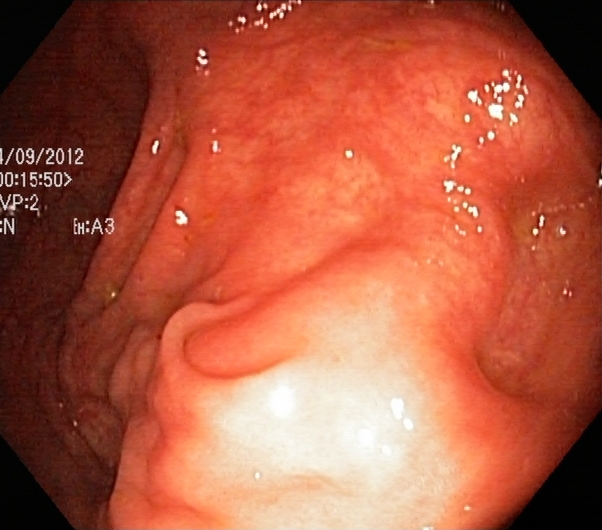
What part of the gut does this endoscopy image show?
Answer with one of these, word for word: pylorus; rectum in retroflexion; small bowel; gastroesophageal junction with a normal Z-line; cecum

cecum